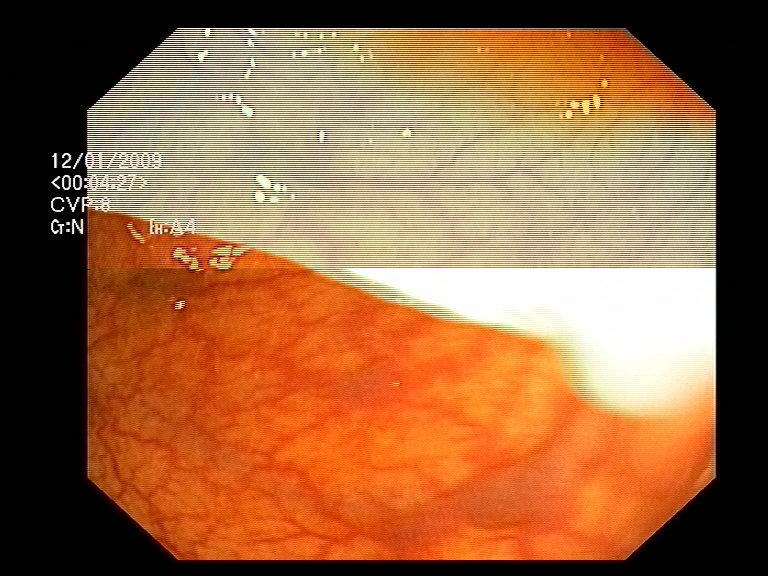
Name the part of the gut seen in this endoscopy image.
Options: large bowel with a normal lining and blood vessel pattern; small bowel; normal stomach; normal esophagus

large bowel with a normal lining and blood vessel pattern